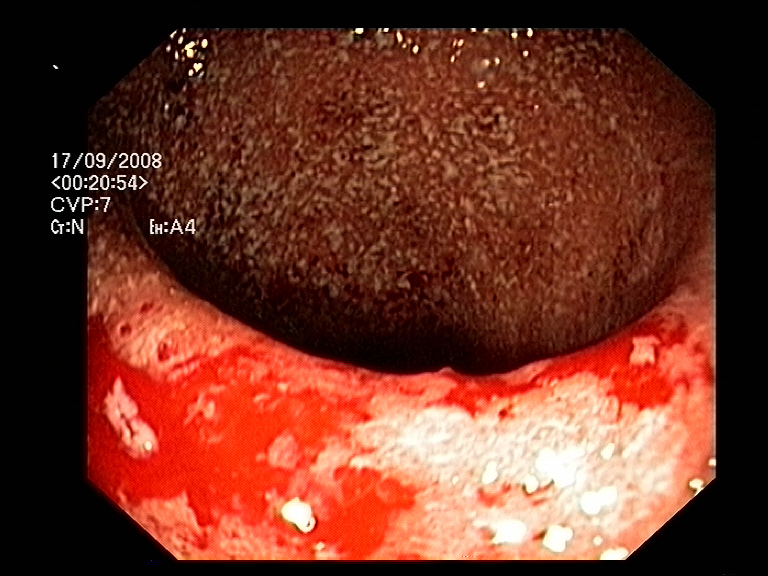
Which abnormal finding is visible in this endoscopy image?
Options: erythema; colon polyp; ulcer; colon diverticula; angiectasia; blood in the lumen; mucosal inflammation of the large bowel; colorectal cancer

blood in the lumen